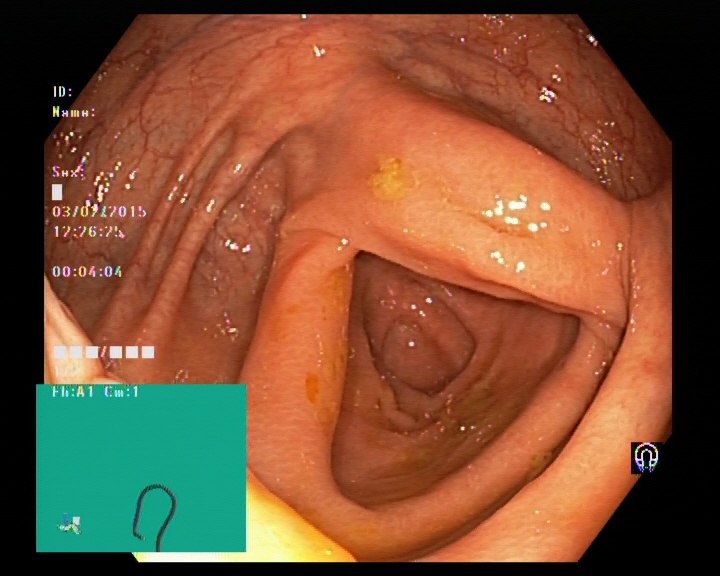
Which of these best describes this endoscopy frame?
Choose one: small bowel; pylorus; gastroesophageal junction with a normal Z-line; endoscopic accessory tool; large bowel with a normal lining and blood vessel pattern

large bowel with a normal lining and blood vessel pattern